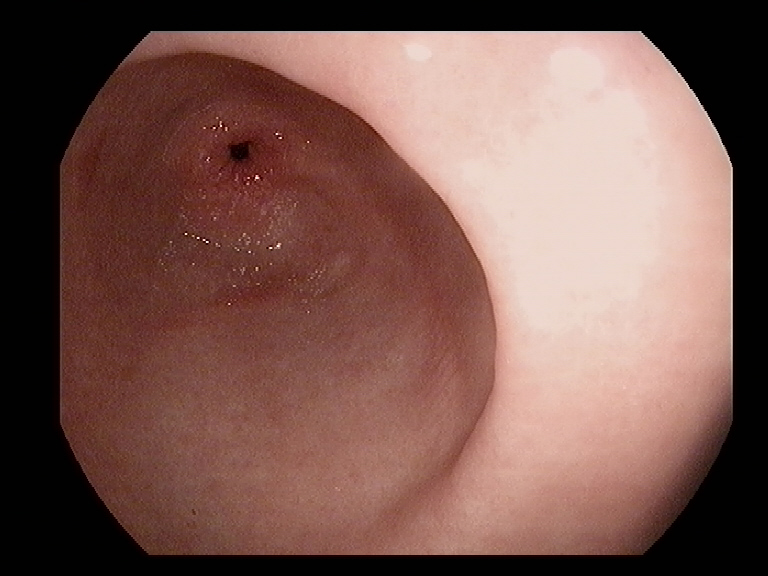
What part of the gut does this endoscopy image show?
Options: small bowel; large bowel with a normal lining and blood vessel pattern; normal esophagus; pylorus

pylorus